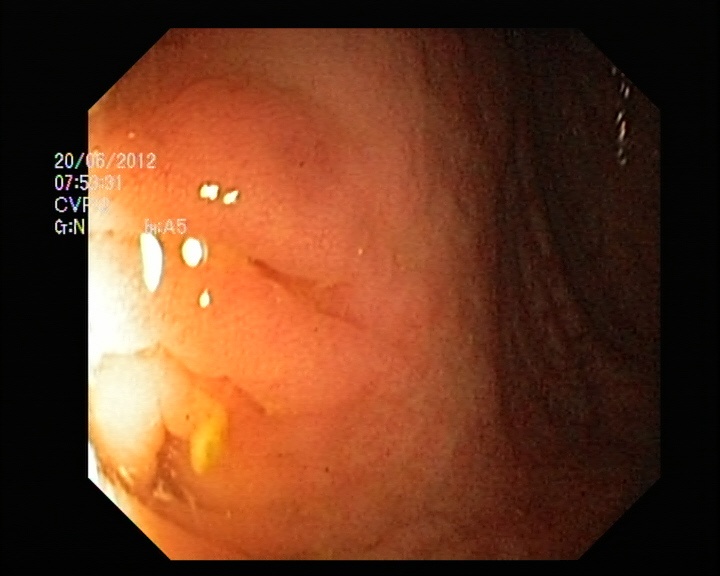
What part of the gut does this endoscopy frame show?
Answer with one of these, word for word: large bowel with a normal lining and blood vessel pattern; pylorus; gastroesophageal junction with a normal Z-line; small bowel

large bowel with a normal lining and blood vessel pattern